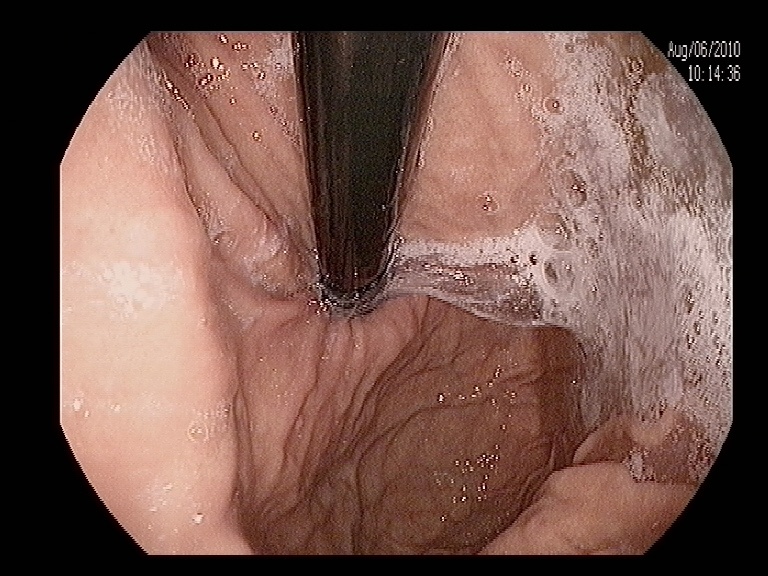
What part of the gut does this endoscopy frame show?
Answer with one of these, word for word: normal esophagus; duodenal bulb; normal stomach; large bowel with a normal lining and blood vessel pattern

normal stomach